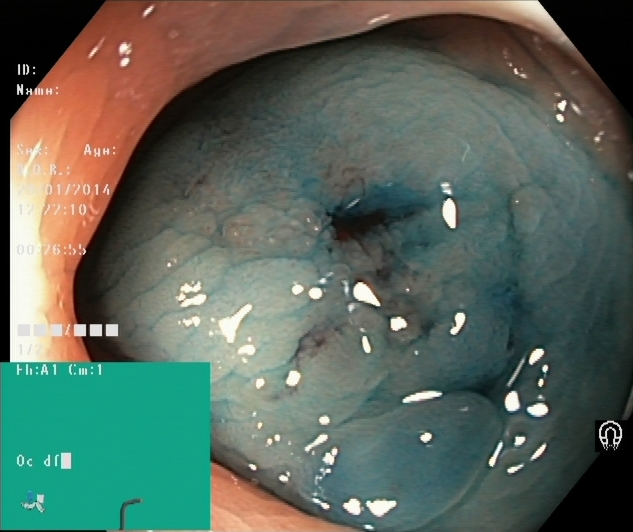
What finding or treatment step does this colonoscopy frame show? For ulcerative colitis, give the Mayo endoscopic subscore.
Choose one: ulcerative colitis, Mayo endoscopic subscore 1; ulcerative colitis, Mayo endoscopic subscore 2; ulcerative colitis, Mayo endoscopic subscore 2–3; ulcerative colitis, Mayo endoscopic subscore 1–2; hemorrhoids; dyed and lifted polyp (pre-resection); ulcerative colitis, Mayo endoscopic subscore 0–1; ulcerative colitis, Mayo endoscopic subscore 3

dyed and lifted polyp (pre-resection)